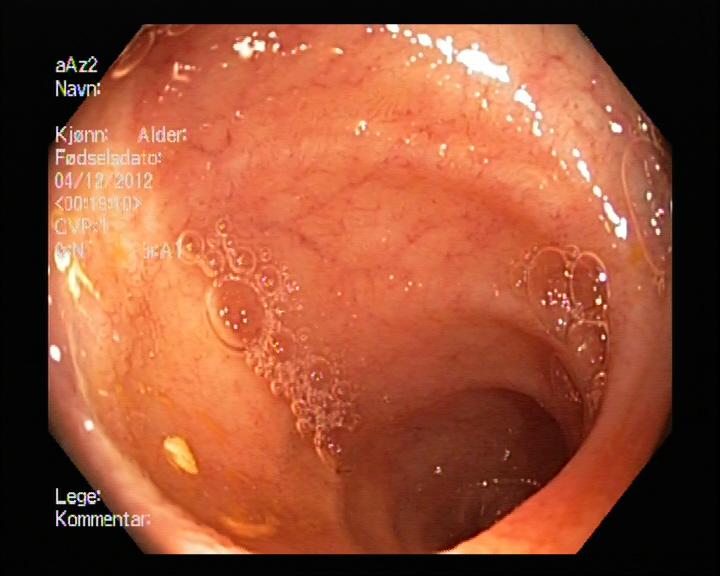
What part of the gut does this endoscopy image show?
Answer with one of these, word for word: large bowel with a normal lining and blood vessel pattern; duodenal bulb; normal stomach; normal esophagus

large bowel with a normal lining and blood vessel pattern